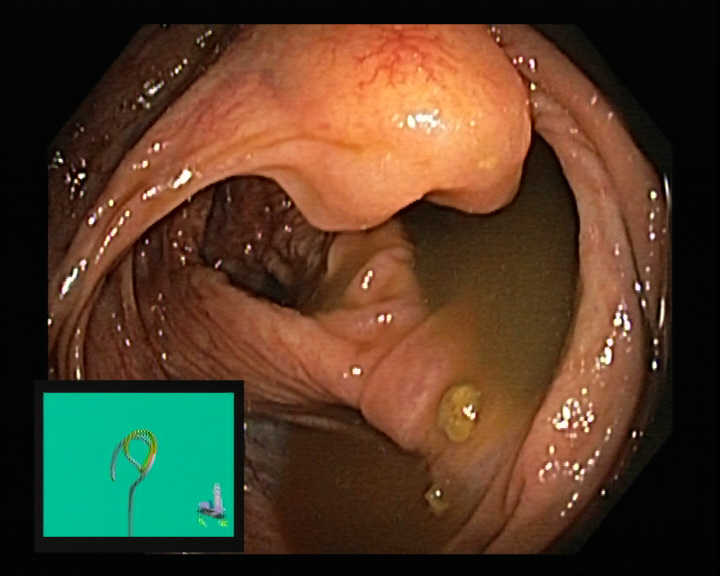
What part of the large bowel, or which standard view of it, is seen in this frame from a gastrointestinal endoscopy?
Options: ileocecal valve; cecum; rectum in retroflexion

ileocecal valve